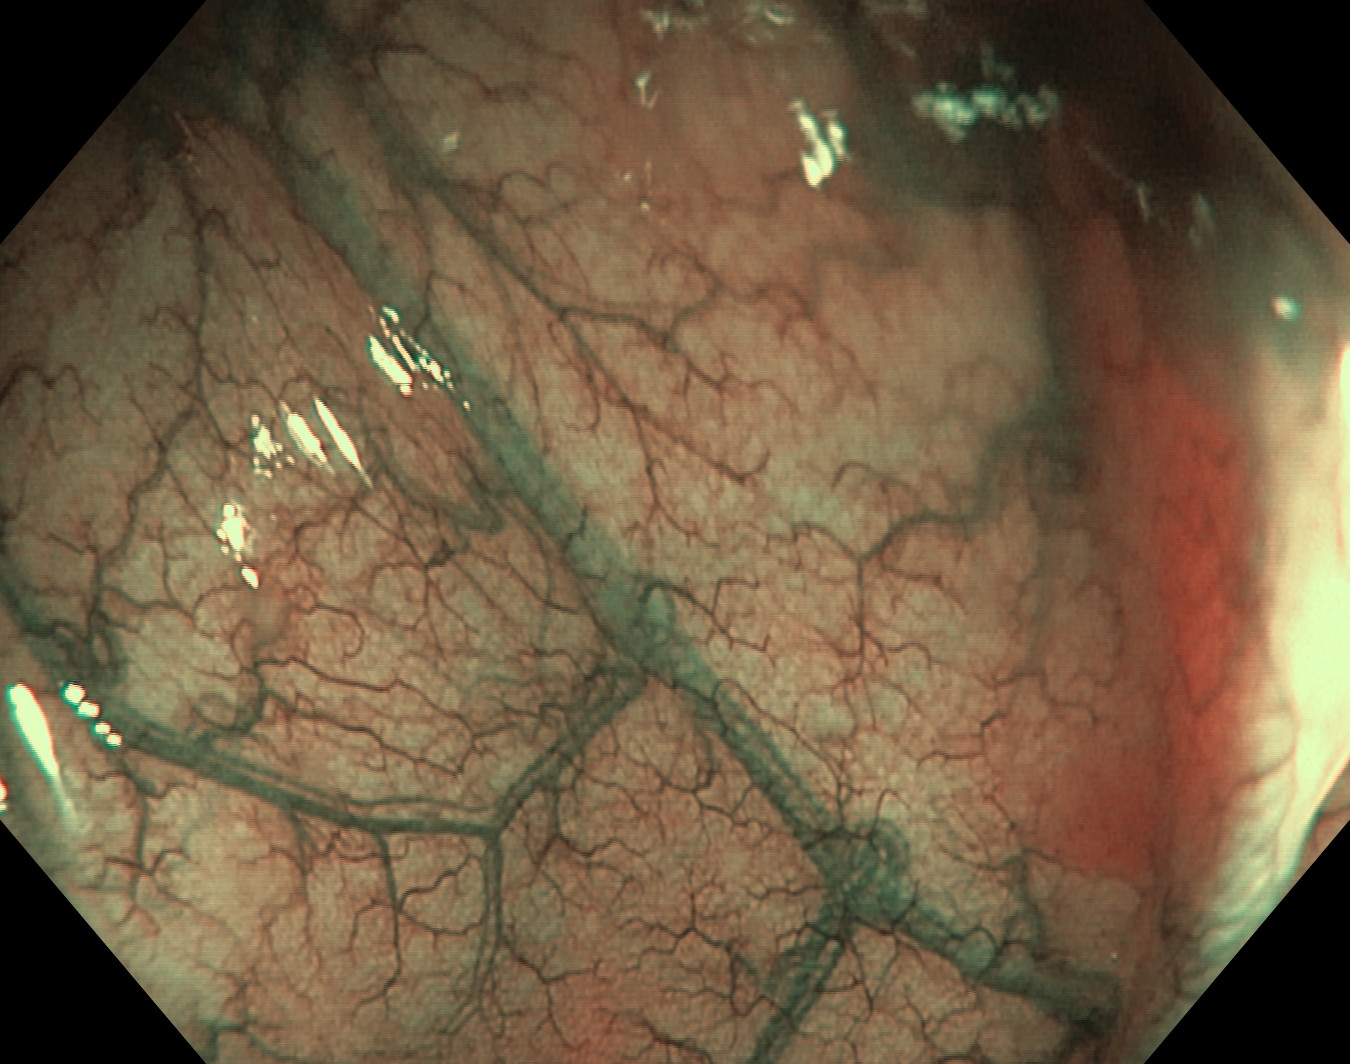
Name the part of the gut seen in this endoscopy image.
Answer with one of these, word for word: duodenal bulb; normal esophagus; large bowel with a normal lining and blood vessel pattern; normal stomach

large bowel with a normal lining and blood vessel pattern